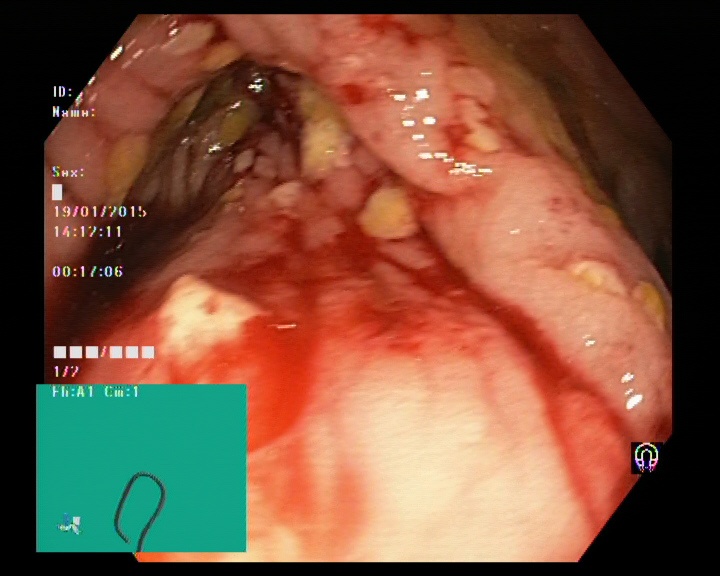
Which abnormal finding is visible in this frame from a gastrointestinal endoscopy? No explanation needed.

colorectal cancer